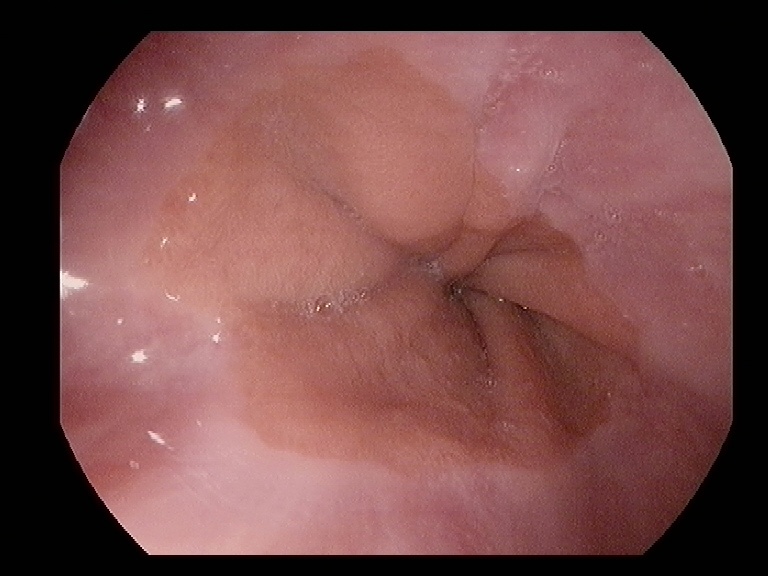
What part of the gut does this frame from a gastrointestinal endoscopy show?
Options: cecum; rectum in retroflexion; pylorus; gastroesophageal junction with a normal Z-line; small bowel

gastroesophageal junction with a normal Z-line